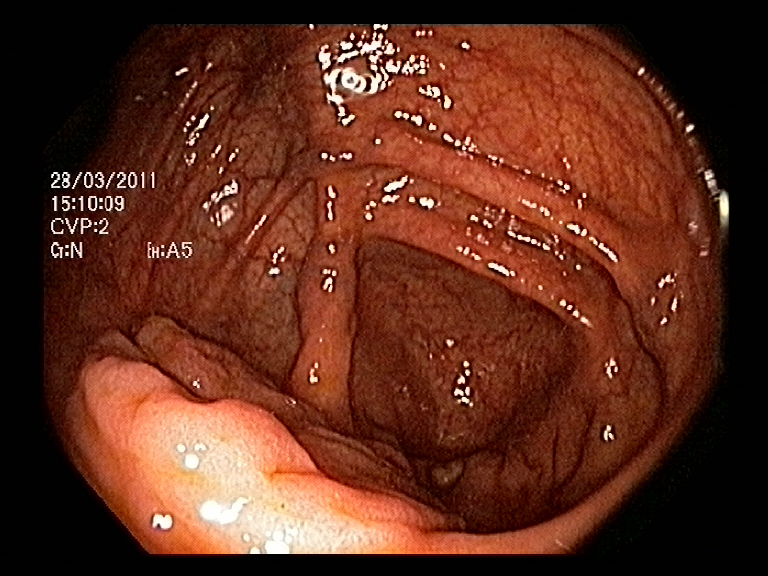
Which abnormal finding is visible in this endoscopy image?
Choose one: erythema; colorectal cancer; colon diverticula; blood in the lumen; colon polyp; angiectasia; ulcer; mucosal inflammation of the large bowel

colon polyp